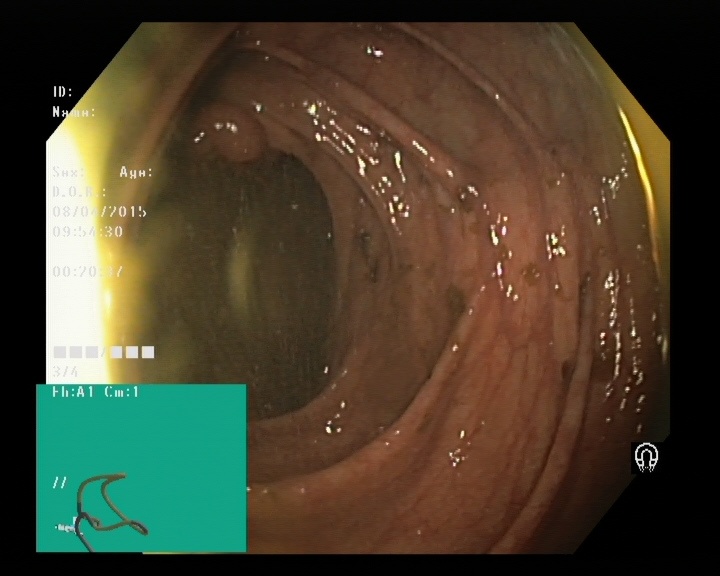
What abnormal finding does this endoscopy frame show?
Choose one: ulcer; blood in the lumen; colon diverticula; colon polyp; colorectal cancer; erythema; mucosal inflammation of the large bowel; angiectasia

colon polyp